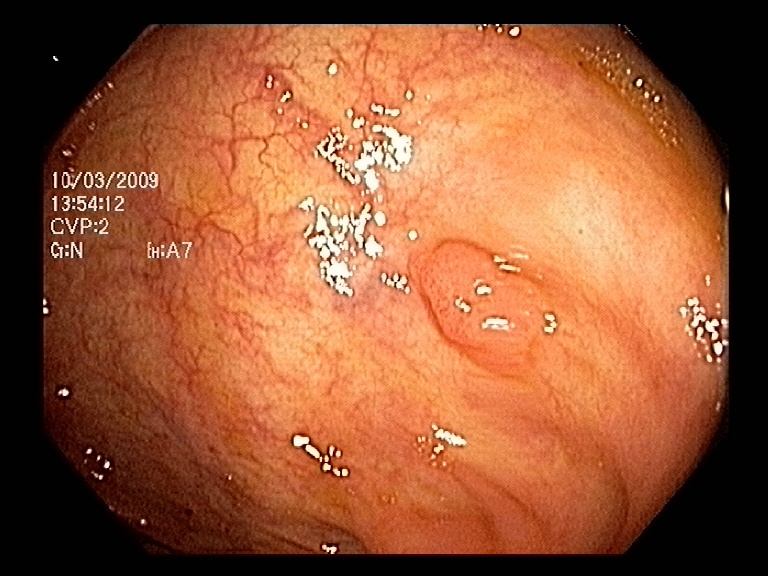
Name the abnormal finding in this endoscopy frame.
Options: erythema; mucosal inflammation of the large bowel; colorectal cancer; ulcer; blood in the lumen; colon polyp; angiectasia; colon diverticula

colon polyp